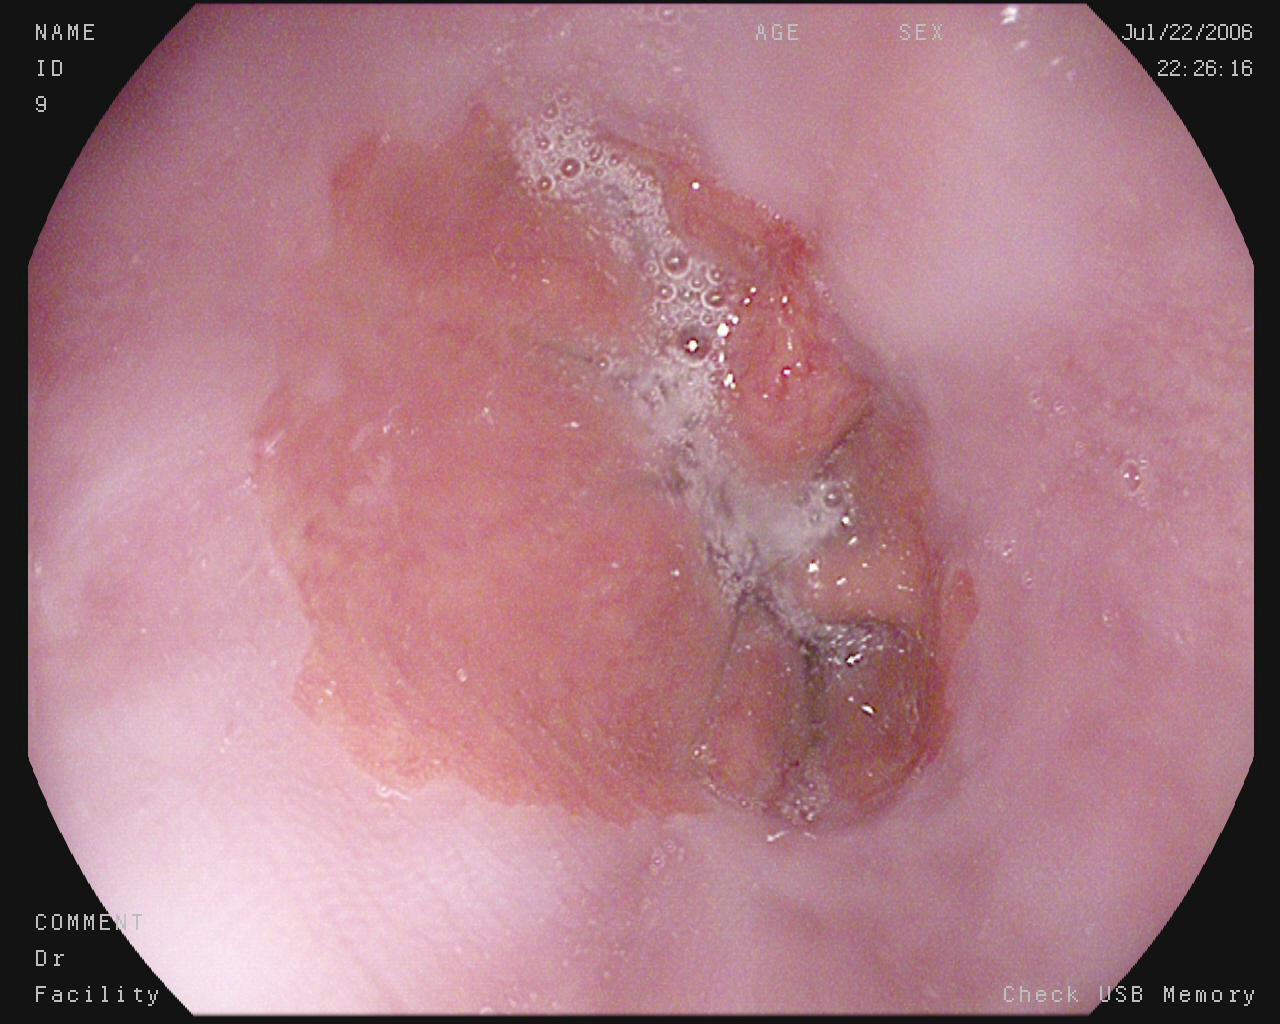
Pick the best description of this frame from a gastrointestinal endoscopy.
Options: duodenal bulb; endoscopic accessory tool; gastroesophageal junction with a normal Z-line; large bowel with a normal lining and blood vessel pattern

gastroesophageal junction with a normal Z-line